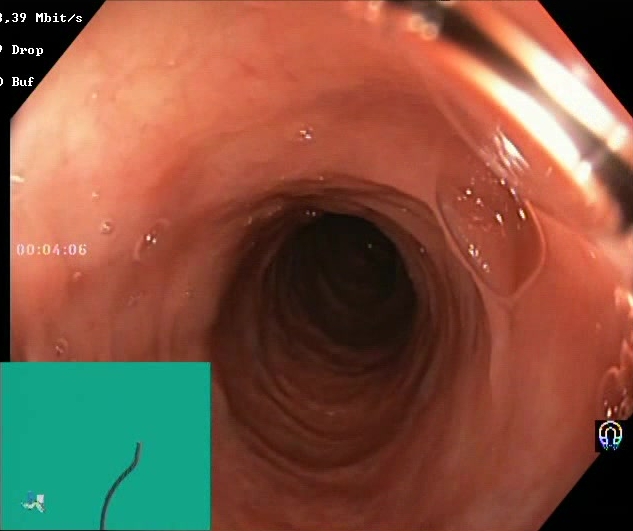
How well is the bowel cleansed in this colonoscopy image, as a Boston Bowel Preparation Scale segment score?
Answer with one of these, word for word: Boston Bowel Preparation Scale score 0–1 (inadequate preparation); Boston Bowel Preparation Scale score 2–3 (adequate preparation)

Boston Bowel Preparation Scale score 2–3 (adequate preparation)